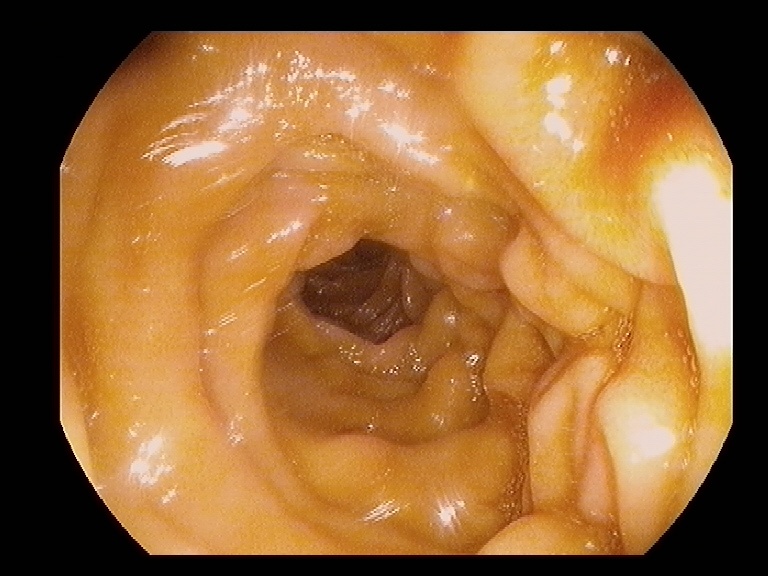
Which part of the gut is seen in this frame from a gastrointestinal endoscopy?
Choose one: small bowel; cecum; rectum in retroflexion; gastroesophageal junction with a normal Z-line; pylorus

small bowel